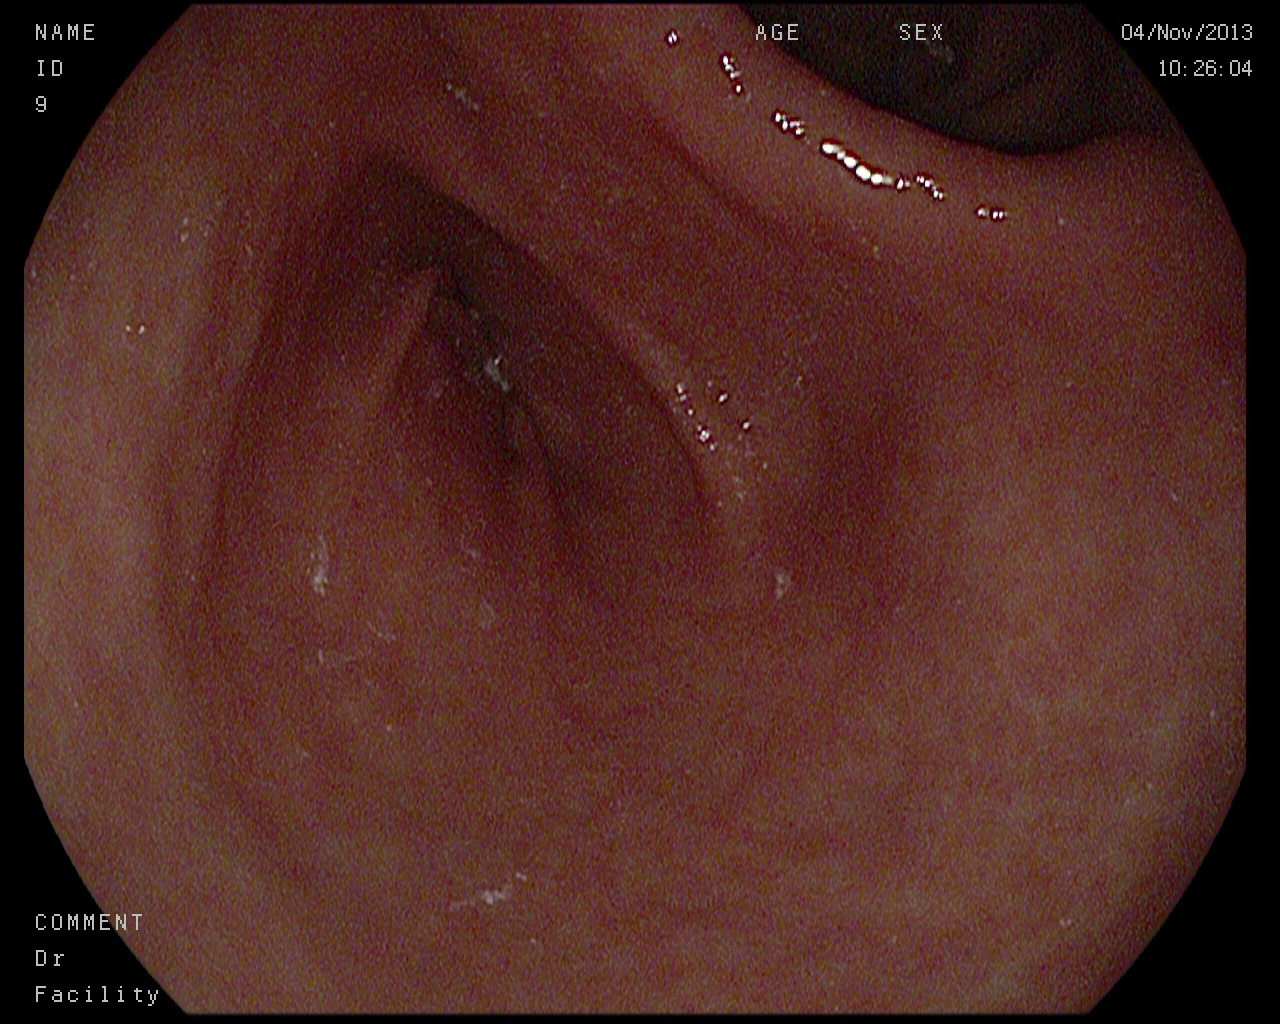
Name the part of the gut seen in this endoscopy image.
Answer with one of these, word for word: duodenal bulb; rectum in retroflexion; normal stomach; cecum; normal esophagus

normal stomach